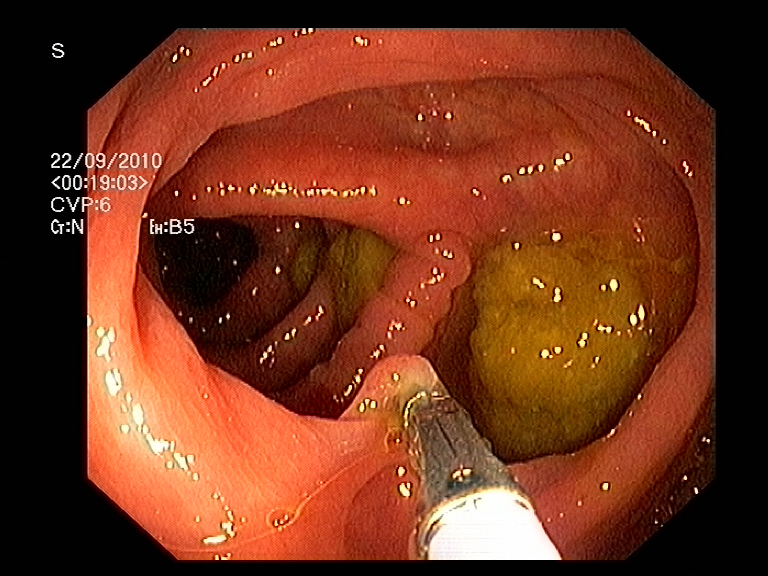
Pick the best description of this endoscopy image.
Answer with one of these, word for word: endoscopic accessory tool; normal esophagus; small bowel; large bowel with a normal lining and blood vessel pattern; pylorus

endoscopic accessory tool